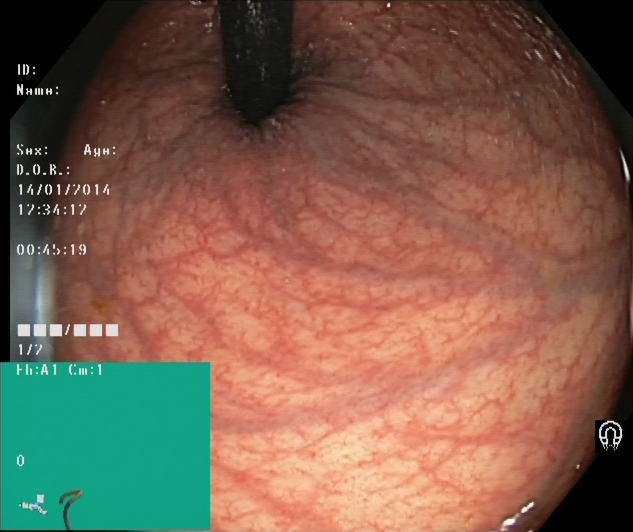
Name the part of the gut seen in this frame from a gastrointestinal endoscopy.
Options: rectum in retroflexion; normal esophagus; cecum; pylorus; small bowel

rectum in retroflexion